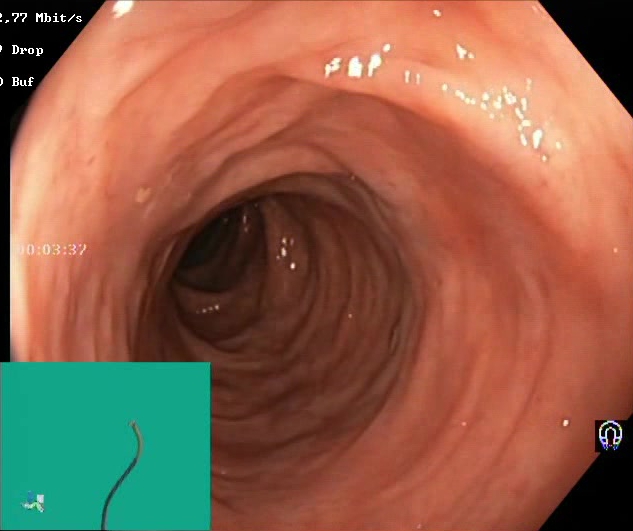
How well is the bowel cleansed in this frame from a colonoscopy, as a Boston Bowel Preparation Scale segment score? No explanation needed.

Boston Bowel Preparation Scale score 2–3 (adequate preparation)